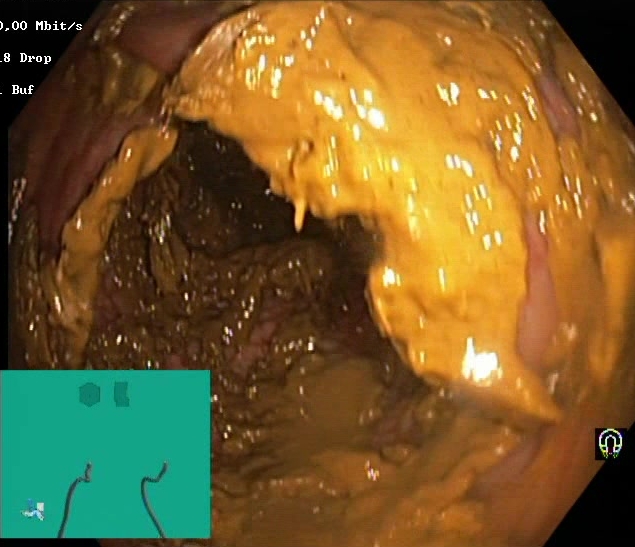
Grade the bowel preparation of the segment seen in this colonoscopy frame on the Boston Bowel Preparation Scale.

Boston Bowel Preparation Scale score 0–1 (inadequate preparation)